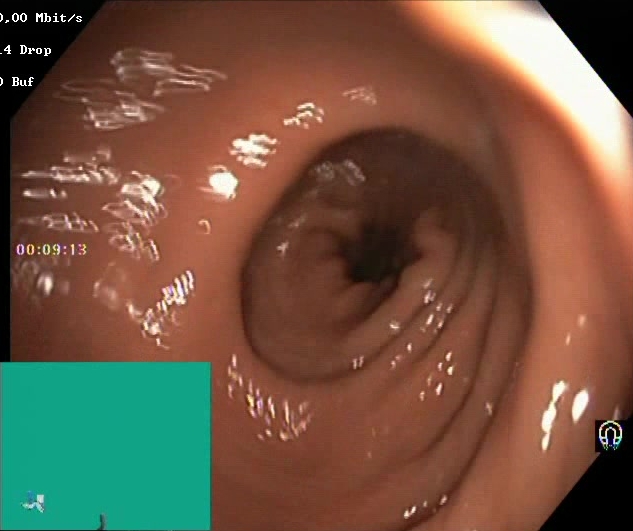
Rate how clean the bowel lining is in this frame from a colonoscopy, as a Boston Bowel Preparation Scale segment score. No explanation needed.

Boston Bowel Preparation Scale score 2–3 (adequate preparation)